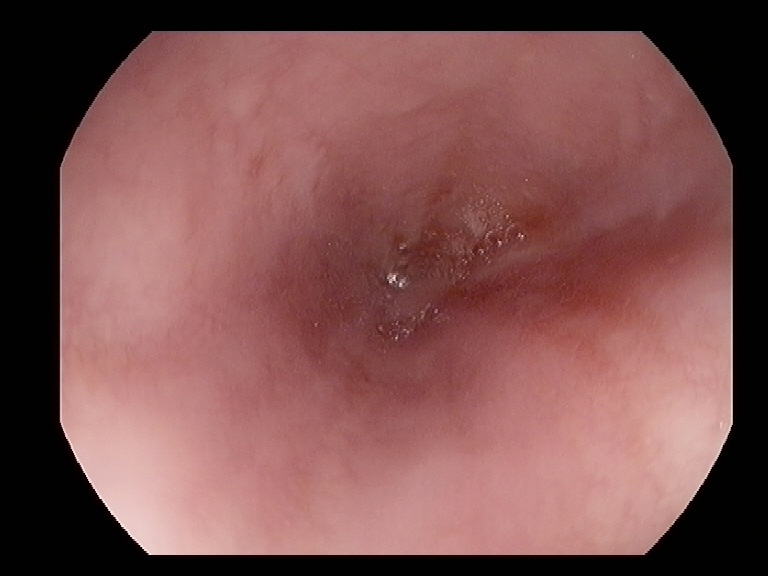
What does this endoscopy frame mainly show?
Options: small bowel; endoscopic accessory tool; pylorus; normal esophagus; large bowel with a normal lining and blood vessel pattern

normal esophagus